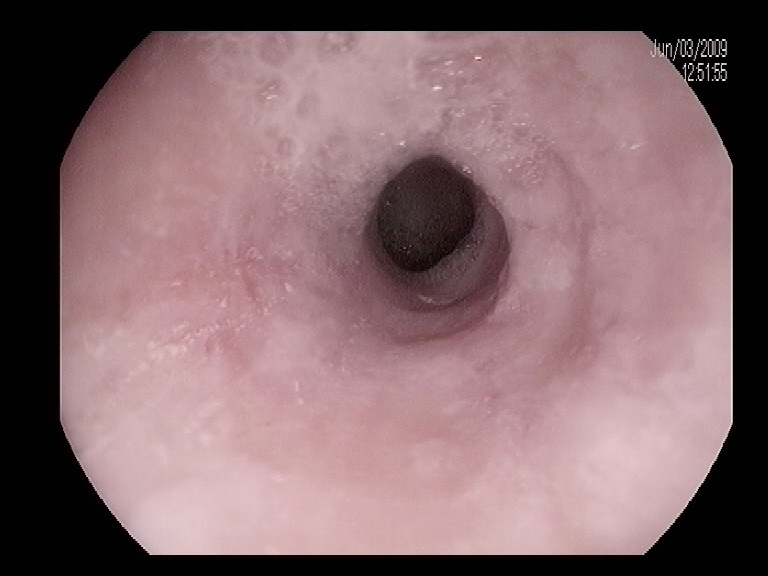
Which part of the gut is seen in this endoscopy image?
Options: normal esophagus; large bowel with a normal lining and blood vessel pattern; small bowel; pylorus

normal esophagus